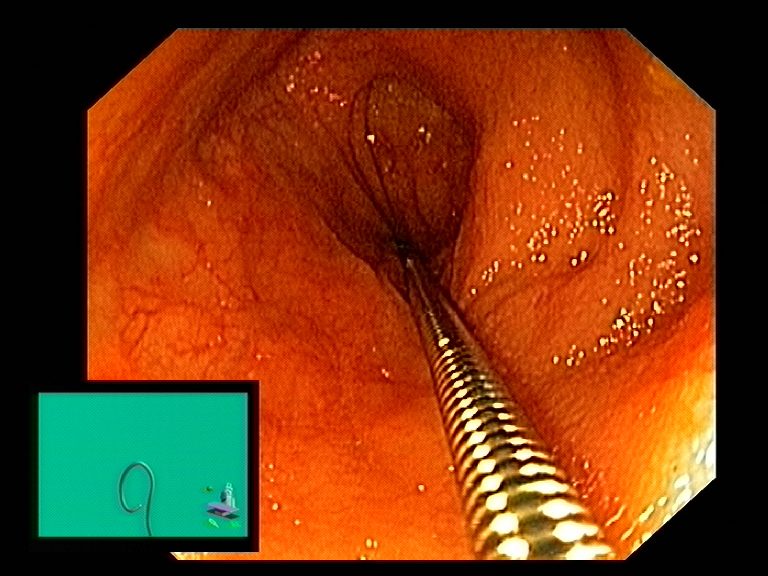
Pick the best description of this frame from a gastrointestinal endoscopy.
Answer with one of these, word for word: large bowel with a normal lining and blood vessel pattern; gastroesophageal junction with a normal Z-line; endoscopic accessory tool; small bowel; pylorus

endoscopic accessory tool